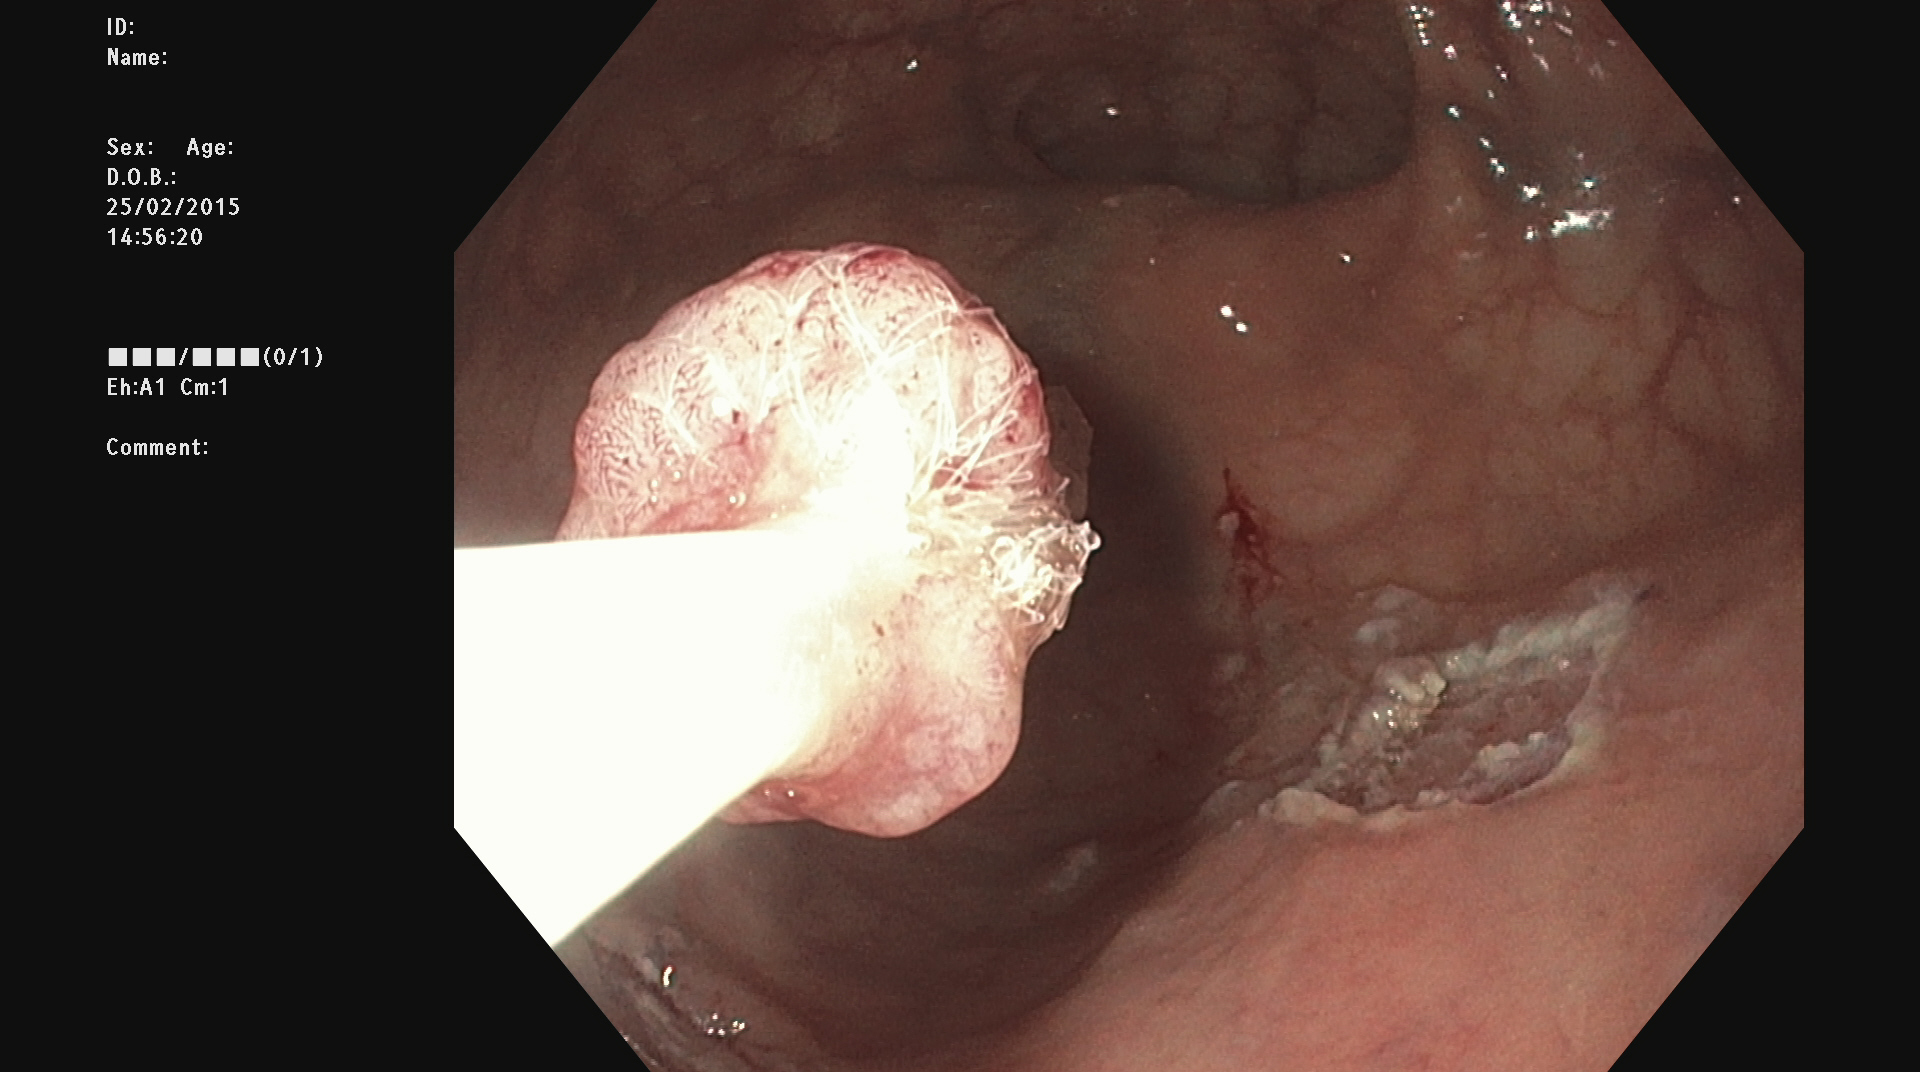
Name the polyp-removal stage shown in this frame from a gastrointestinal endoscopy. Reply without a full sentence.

resected polyp